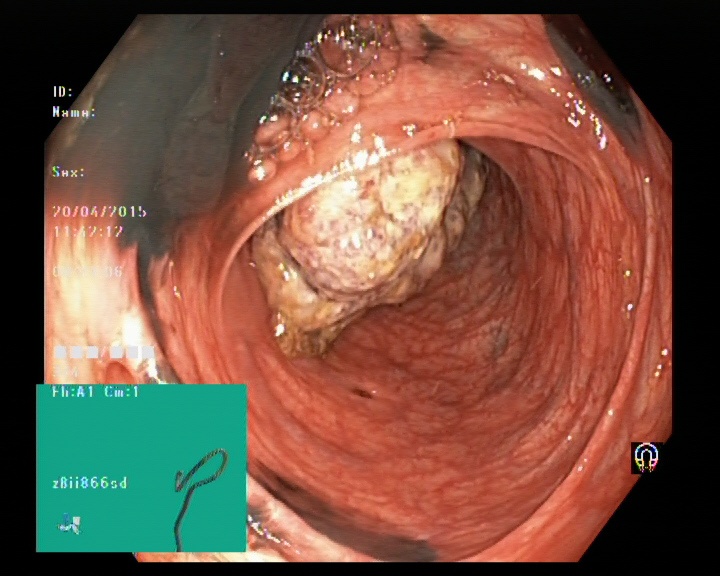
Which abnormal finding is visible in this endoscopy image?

colorectal cancer